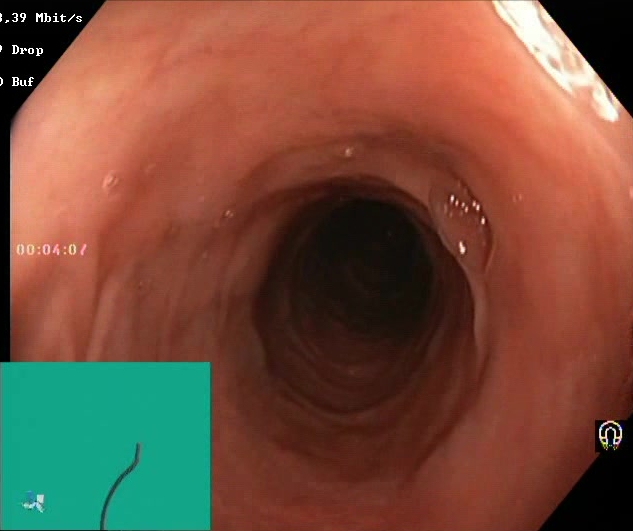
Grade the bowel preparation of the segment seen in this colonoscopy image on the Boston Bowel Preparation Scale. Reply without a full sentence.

Boston Bowel Preparation Scale score 2–3 (adequate preparation)